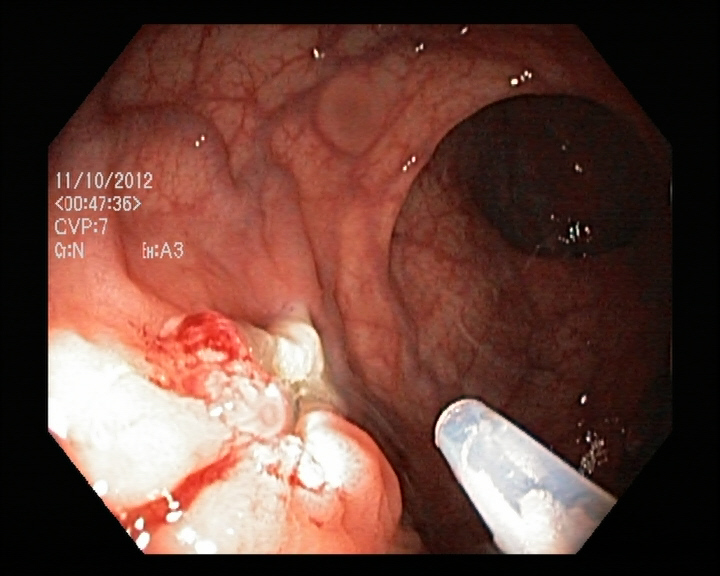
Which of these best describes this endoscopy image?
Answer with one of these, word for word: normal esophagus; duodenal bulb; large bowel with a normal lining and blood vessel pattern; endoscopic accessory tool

endoscopic accessory tool